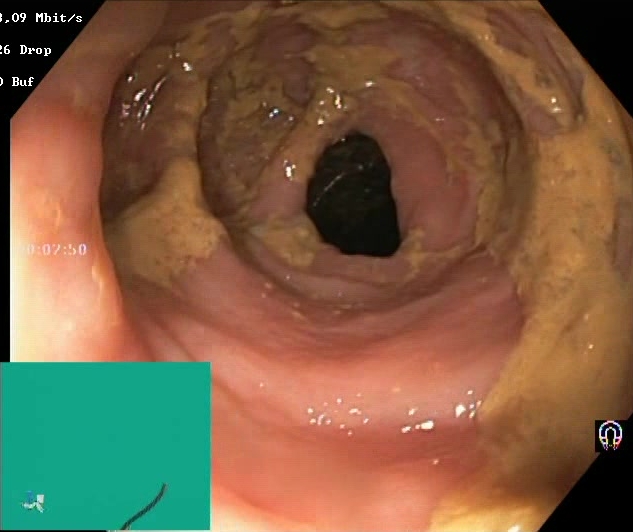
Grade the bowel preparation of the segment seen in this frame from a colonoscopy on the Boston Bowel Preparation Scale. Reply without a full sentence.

Boston Bowel Preparation Scale score 0–1 (inadequate preparation)